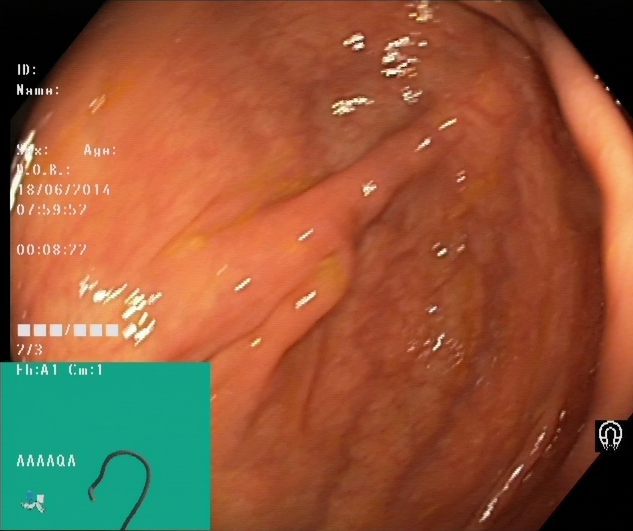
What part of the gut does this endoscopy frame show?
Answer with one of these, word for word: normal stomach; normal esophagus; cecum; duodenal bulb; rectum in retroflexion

cecum